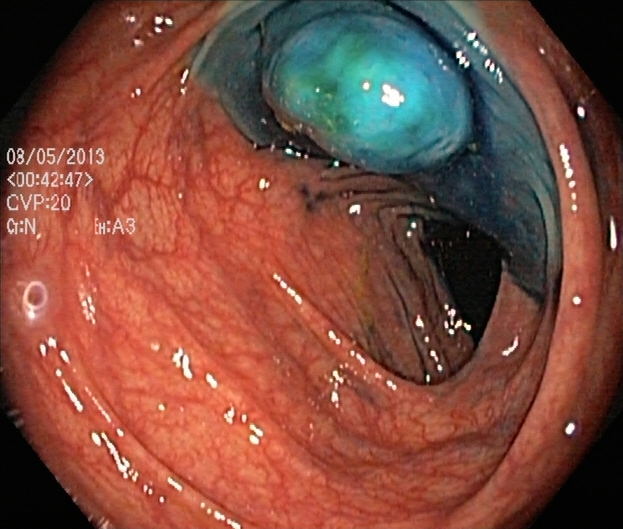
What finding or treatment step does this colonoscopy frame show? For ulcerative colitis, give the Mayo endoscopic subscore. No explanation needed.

dyed and lifted polyp (pre-resection)